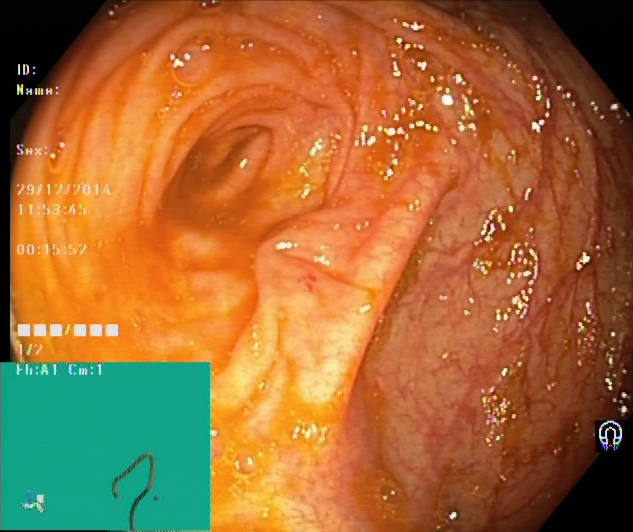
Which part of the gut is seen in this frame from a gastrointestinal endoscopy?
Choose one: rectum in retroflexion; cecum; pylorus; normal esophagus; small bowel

cecum